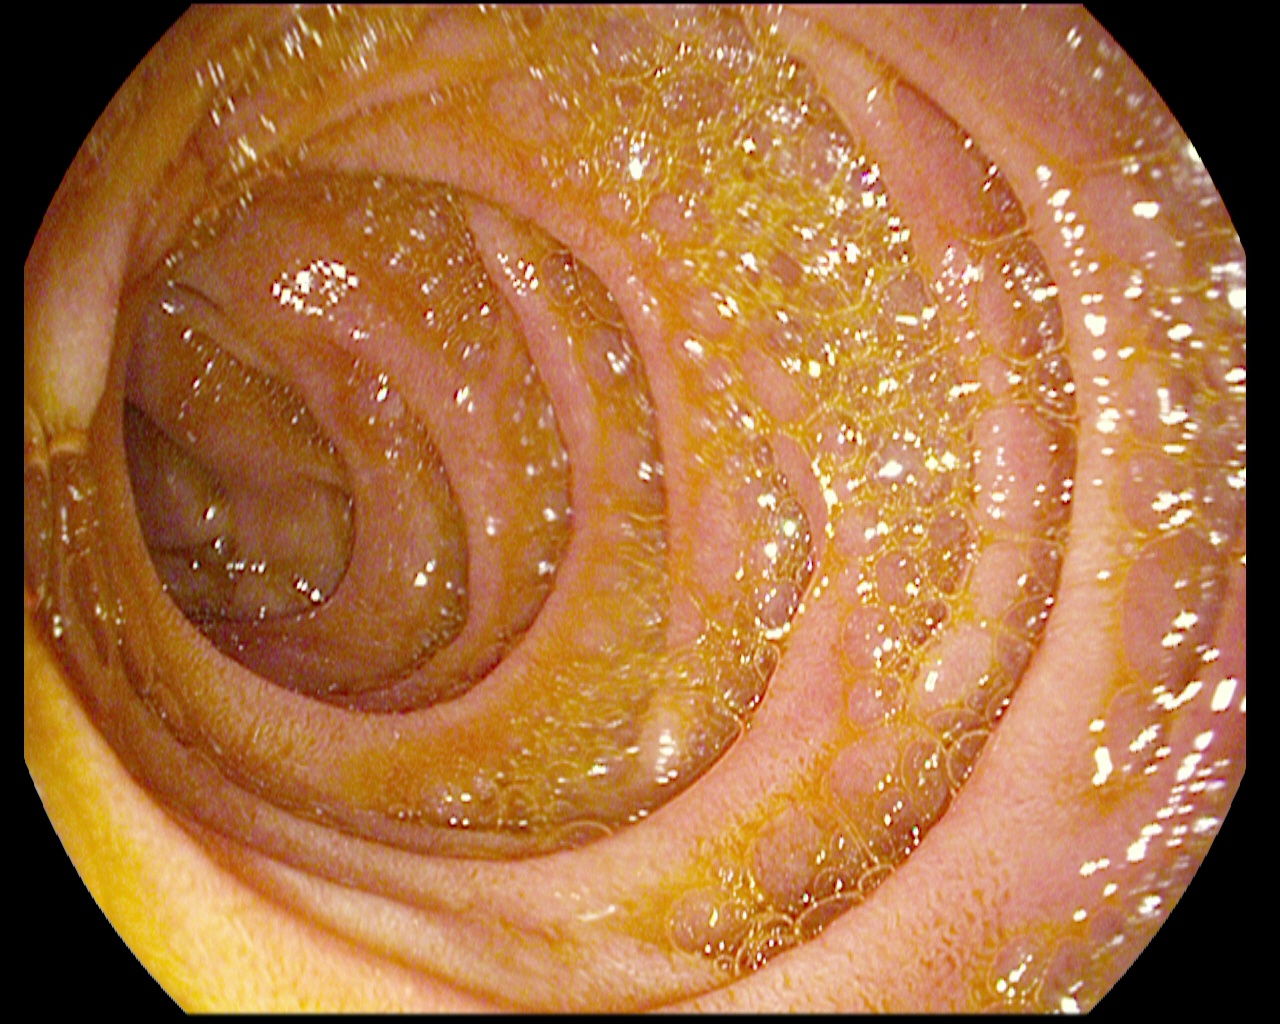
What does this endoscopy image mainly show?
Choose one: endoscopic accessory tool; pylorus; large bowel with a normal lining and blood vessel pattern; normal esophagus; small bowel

small bowel